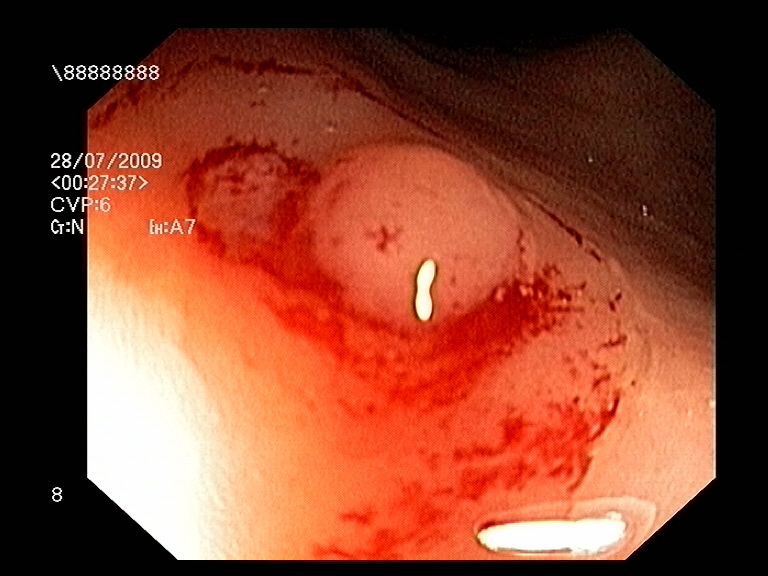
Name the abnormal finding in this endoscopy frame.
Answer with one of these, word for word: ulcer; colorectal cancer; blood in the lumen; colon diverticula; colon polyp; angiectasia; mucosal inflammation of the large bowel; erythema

colon polyp